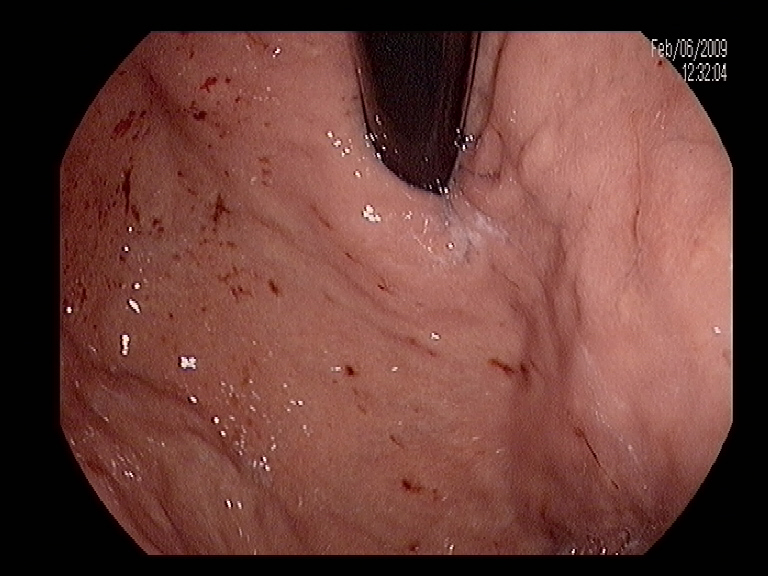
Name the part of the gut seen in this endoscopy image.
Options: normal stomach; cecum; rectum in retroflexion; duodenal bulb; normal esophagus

normal stomach